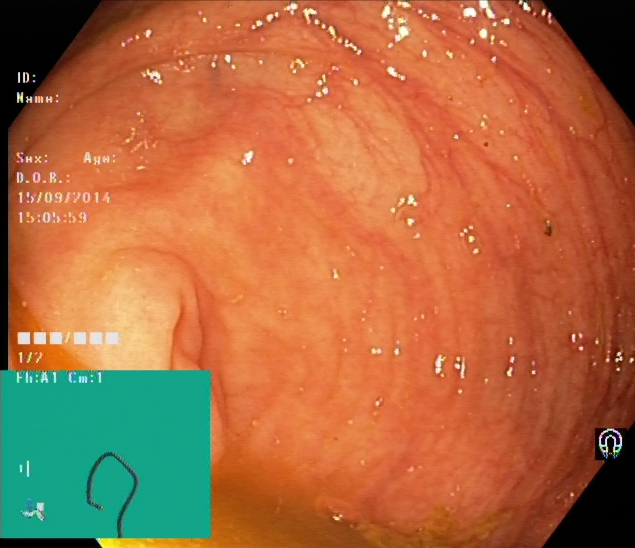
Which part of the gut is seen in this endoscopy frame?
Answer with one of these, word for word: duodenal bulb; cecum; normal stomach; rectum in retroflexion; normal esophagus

cecum